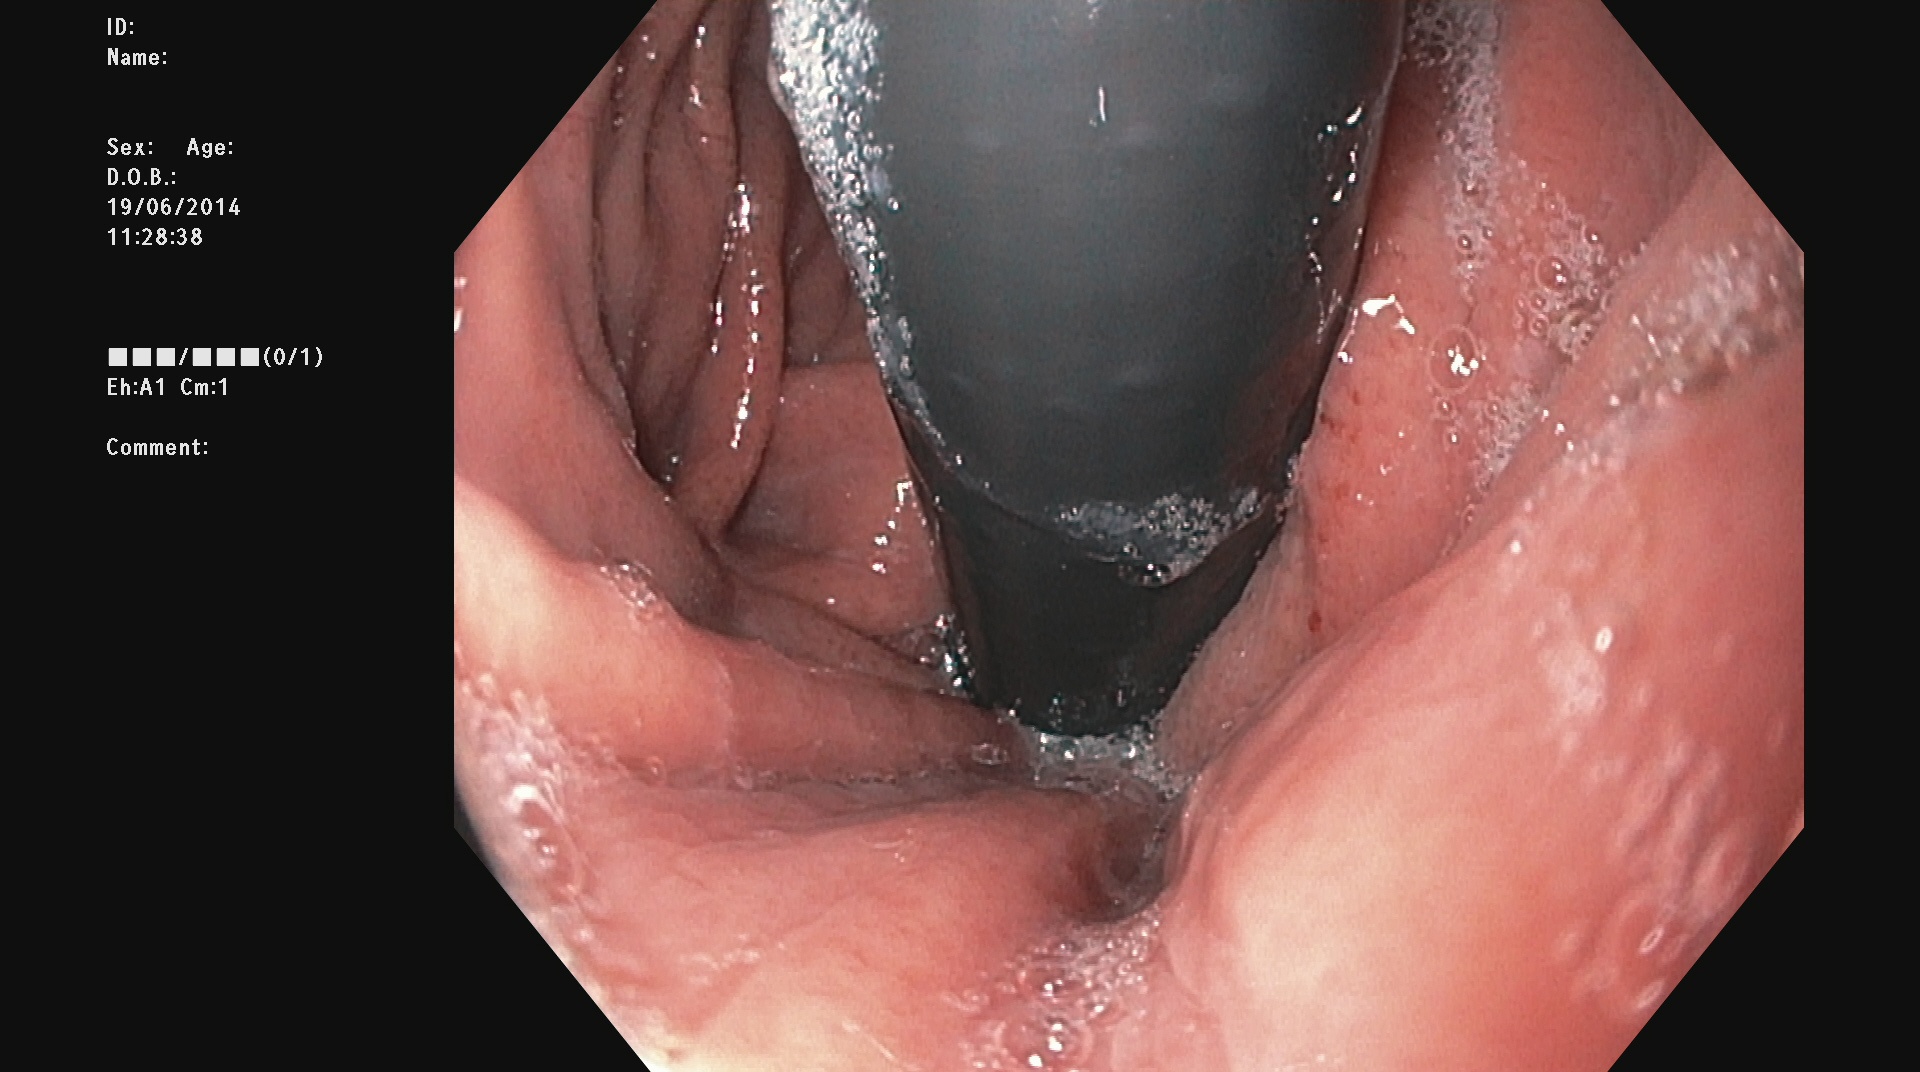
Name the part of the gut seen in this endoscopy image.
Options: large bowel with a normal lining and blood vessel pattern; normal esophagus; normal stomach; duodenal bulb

normal stomach